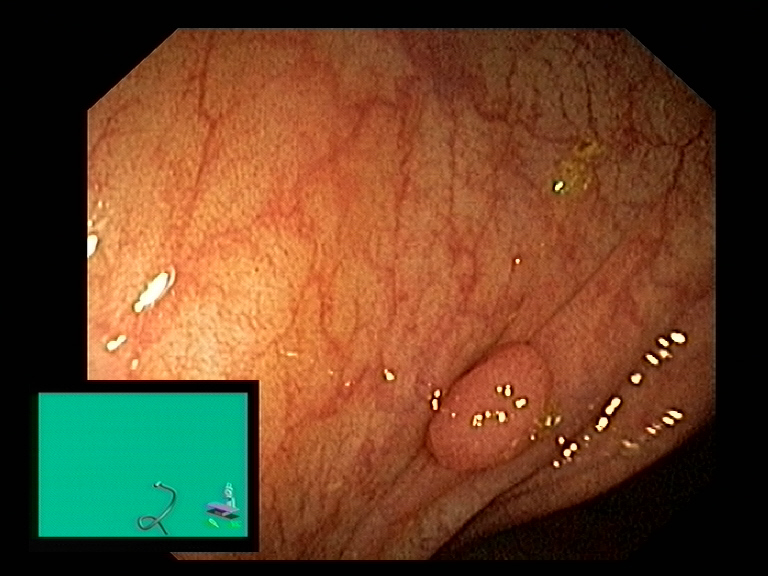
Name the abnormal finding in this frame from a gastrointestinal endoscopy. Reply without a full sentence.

colon polyp